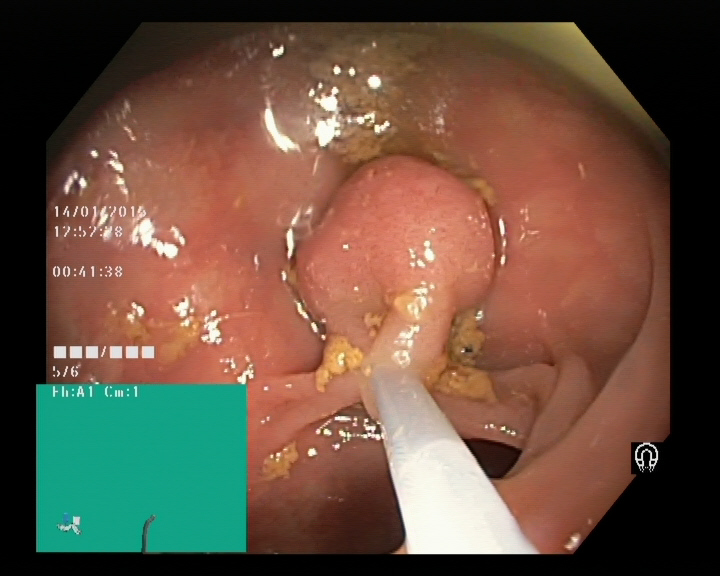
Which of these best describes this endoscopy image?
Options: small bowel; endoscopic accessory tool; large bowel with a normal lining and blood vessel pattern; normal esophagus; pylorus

endoscopic accessory tool